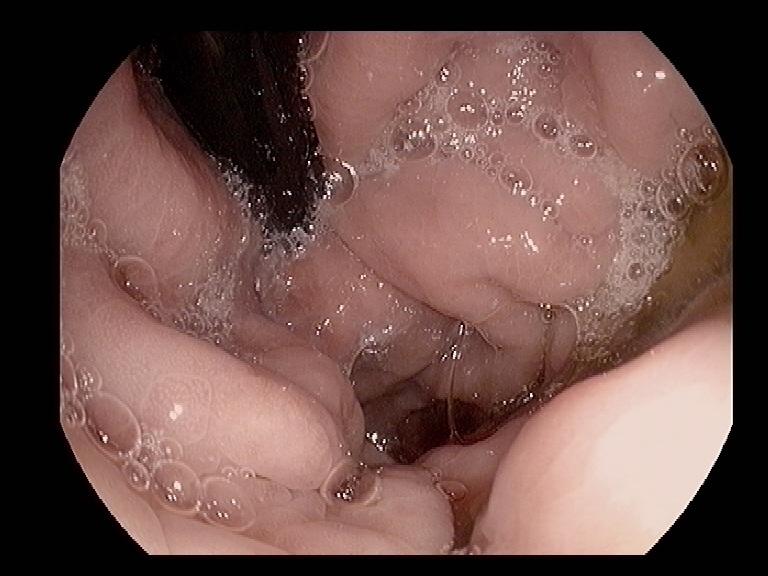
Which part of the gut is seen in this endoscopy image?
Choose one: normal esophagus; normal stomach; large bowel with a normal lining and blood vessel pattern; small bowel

normal stomach